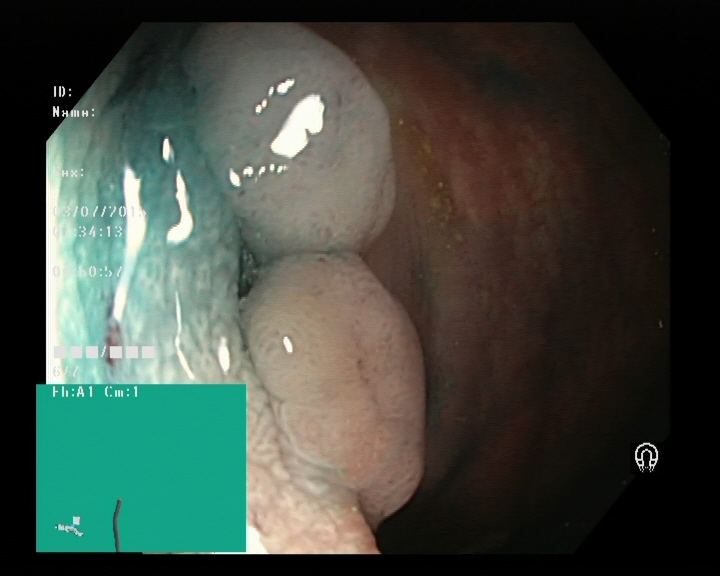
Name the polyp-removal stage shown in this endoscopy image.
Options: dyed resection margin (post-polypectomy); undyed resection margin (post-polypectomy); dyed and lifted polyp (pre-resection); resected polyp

dyed and lifted polyp (pre-resection)